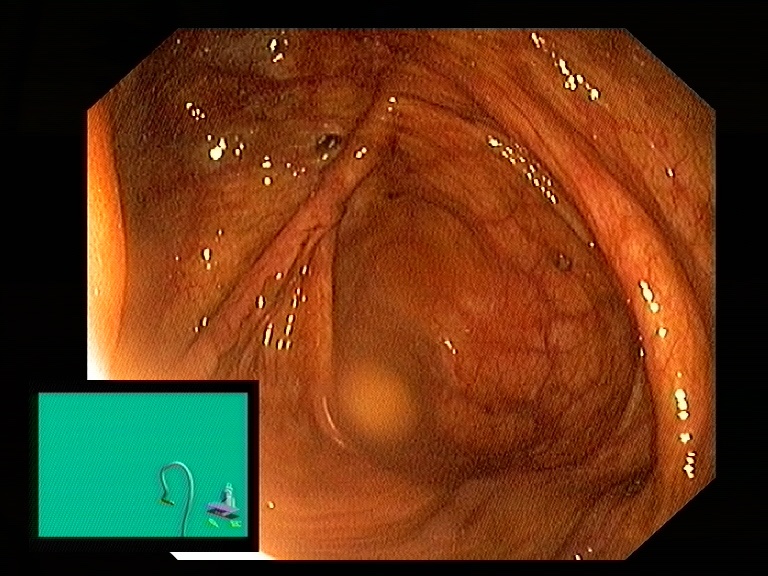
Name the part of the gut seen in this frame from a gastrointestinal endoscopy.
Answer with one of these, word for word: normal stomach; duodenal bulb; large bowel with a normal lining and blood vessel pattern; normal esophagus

large bowel with a normal lining and blood vessel pattern